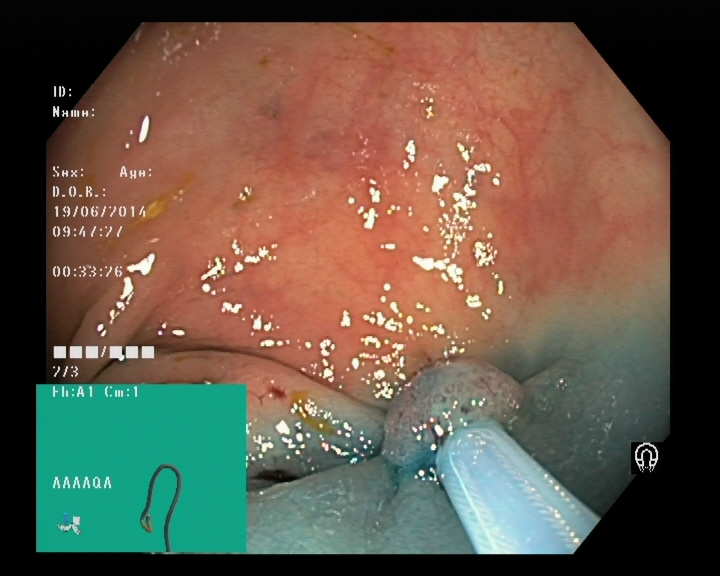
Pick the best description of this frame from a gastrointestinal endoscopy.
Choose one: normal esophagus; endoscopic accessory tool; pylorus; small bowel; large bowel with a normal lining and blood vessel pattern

endoscopic accessory tool